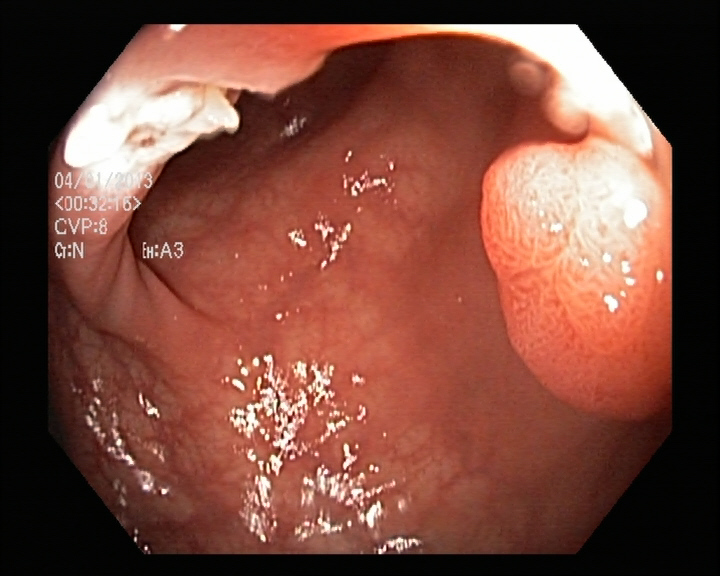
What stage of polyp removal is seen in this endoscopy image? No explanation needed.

resected polyp